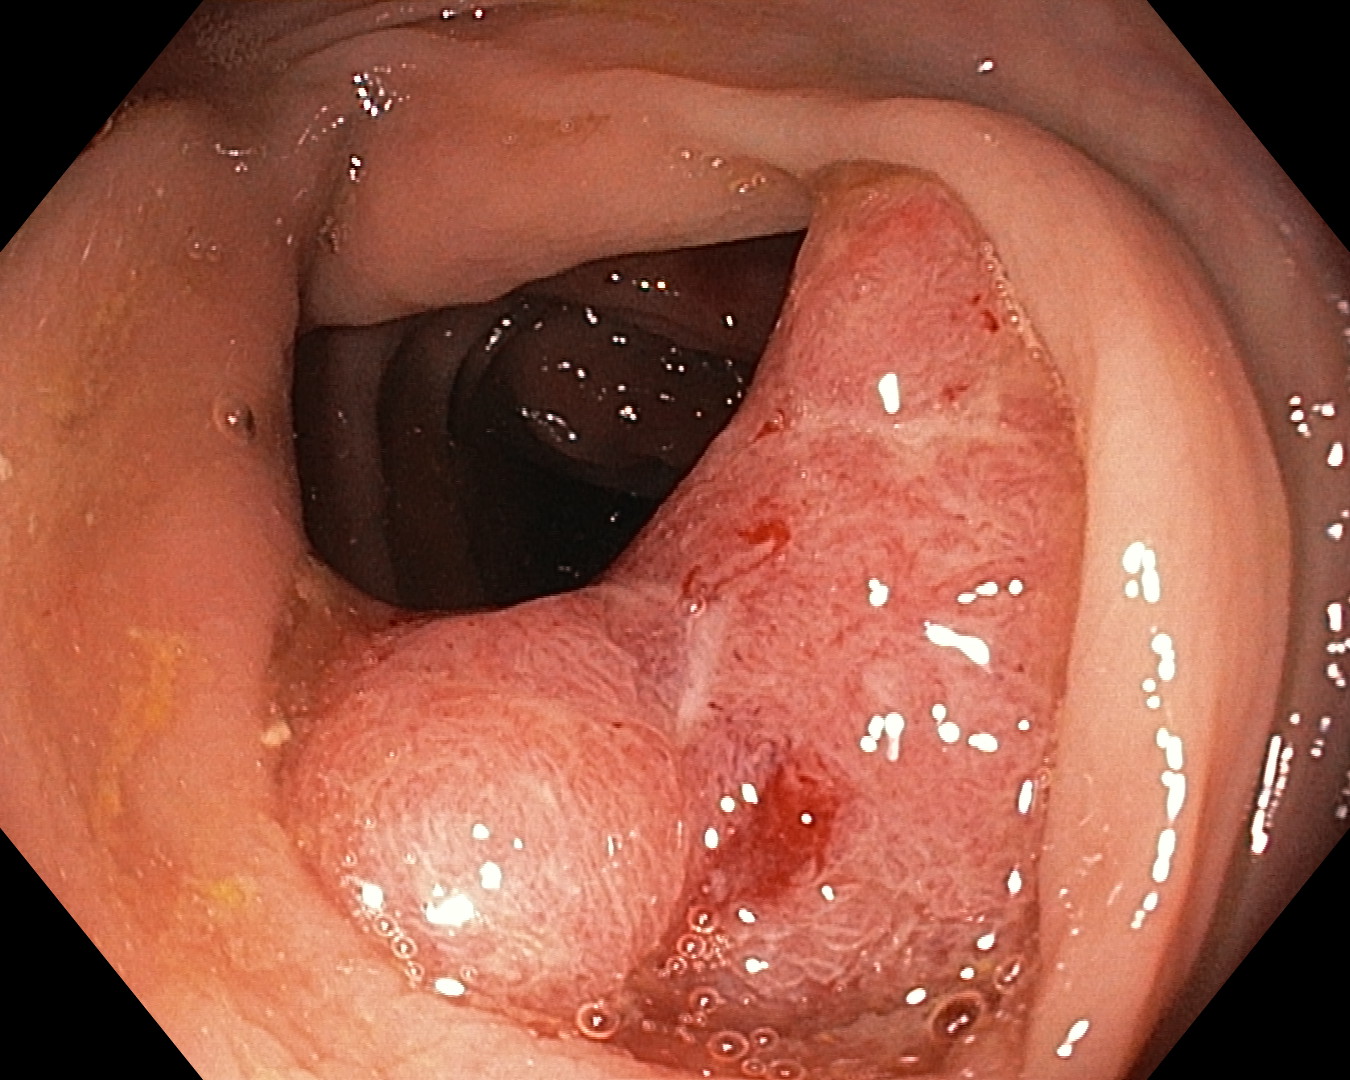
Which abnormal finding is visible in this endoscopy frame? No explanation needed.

colorectal cancer